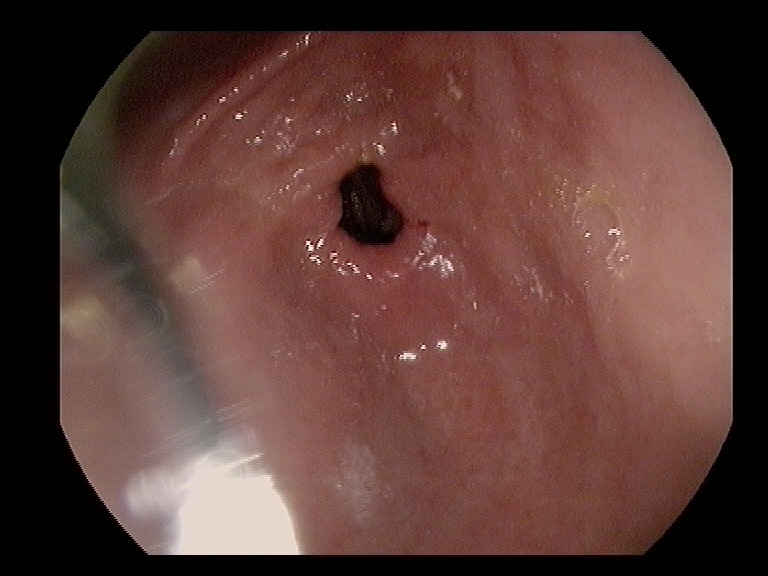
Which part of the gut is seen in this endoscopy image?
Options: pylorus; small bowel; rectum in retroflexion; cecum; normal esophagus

pylorus